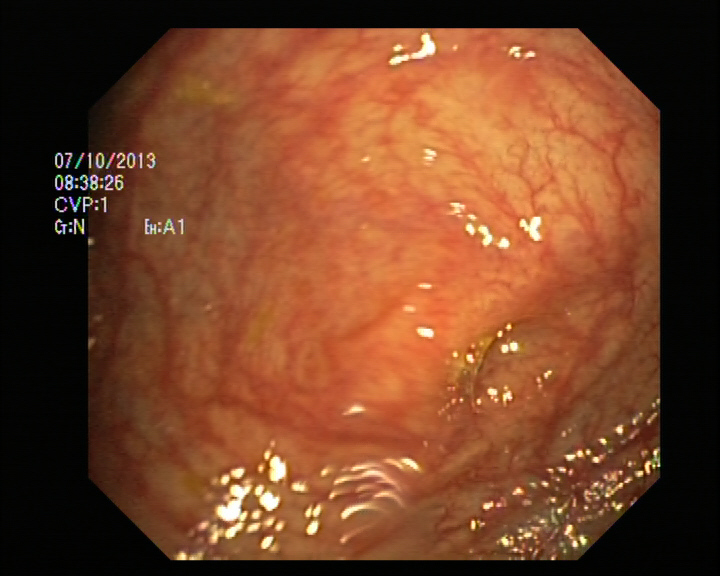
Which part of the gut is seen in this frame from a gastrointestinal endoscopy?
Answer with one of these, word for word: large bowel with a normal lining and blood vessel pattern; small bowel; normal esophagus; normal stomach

large bowel with a normal lining and blood vessel pattern